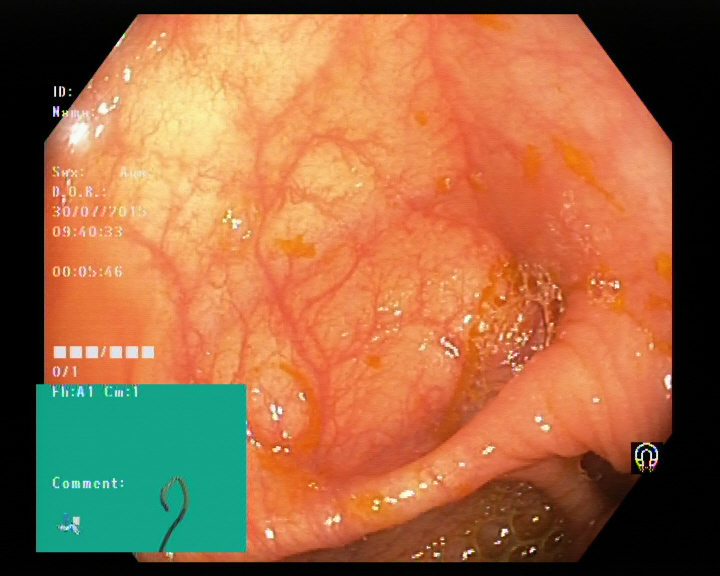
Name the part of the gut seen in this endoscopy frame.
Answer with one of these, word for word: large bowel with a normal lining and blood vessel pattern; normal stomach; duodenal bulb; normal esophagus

large bowel with a normal lining and blood vessel pattern